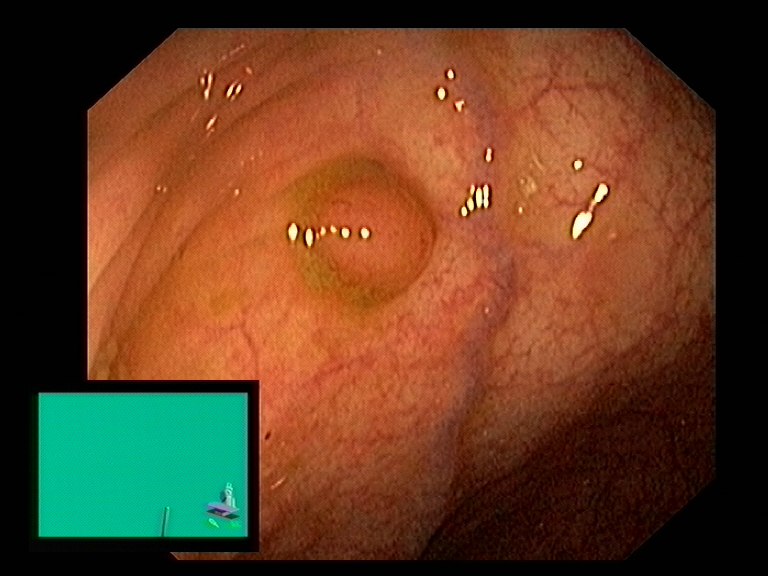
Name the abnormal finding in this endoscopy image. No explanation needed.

colon polyp